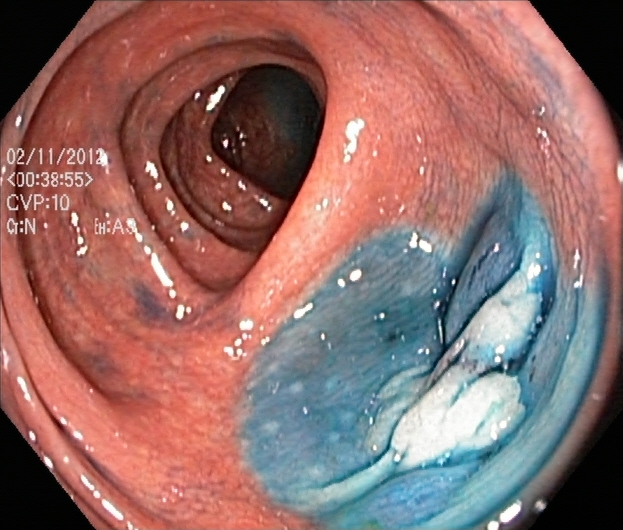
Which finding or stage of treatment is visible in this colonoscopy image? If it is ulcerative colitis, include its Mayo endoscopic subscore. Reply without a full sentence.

dyed and lifted polyp (pre-resection)